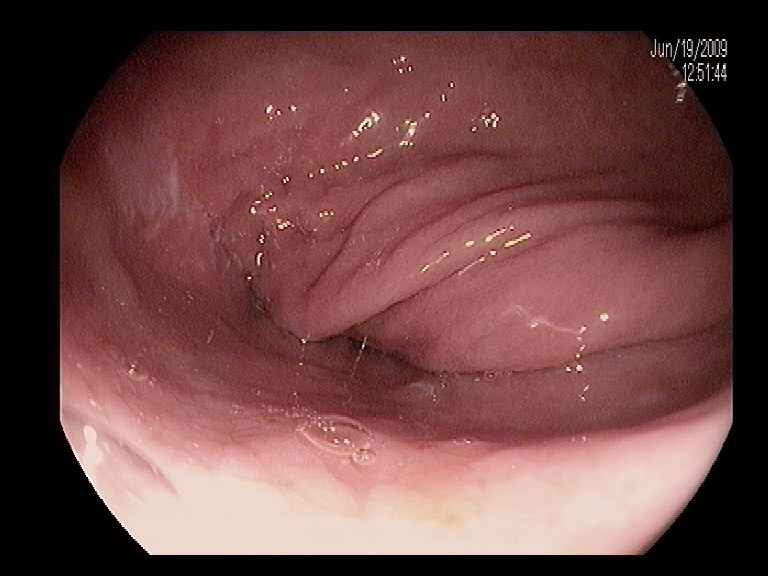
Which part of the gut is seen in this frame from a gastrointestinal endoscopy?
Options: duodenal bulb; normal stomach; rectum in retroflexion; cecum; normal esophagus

normal stomach